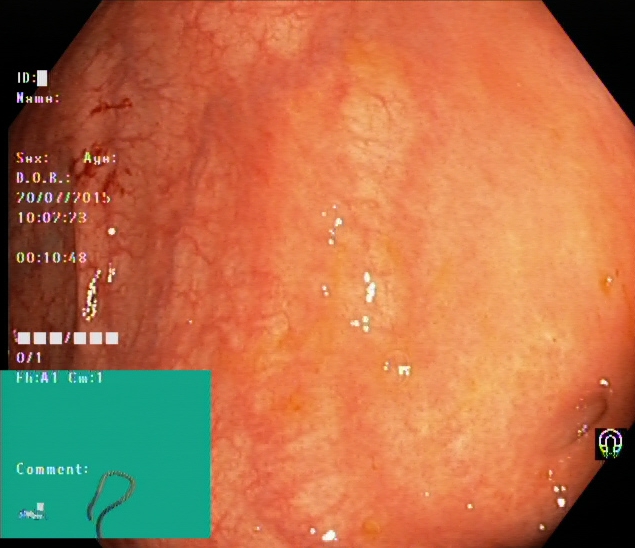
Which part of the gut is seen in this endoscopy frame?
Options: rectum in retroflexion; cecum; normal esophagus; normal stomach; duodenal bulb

cecum